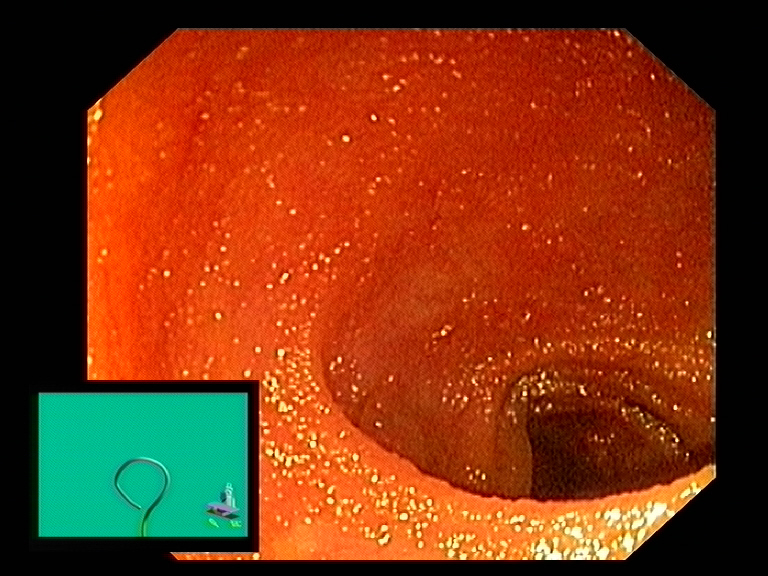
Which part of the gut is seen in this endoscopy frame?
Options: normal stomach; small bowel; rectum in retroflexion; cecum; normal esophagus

small bowel